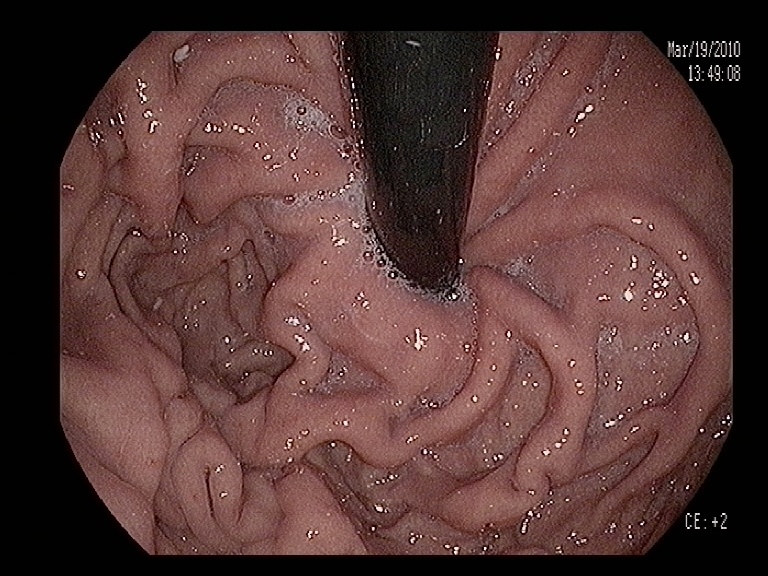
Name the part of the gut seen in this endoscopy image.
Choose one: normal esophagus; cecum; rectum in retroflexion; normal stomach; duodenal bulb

normal stomach